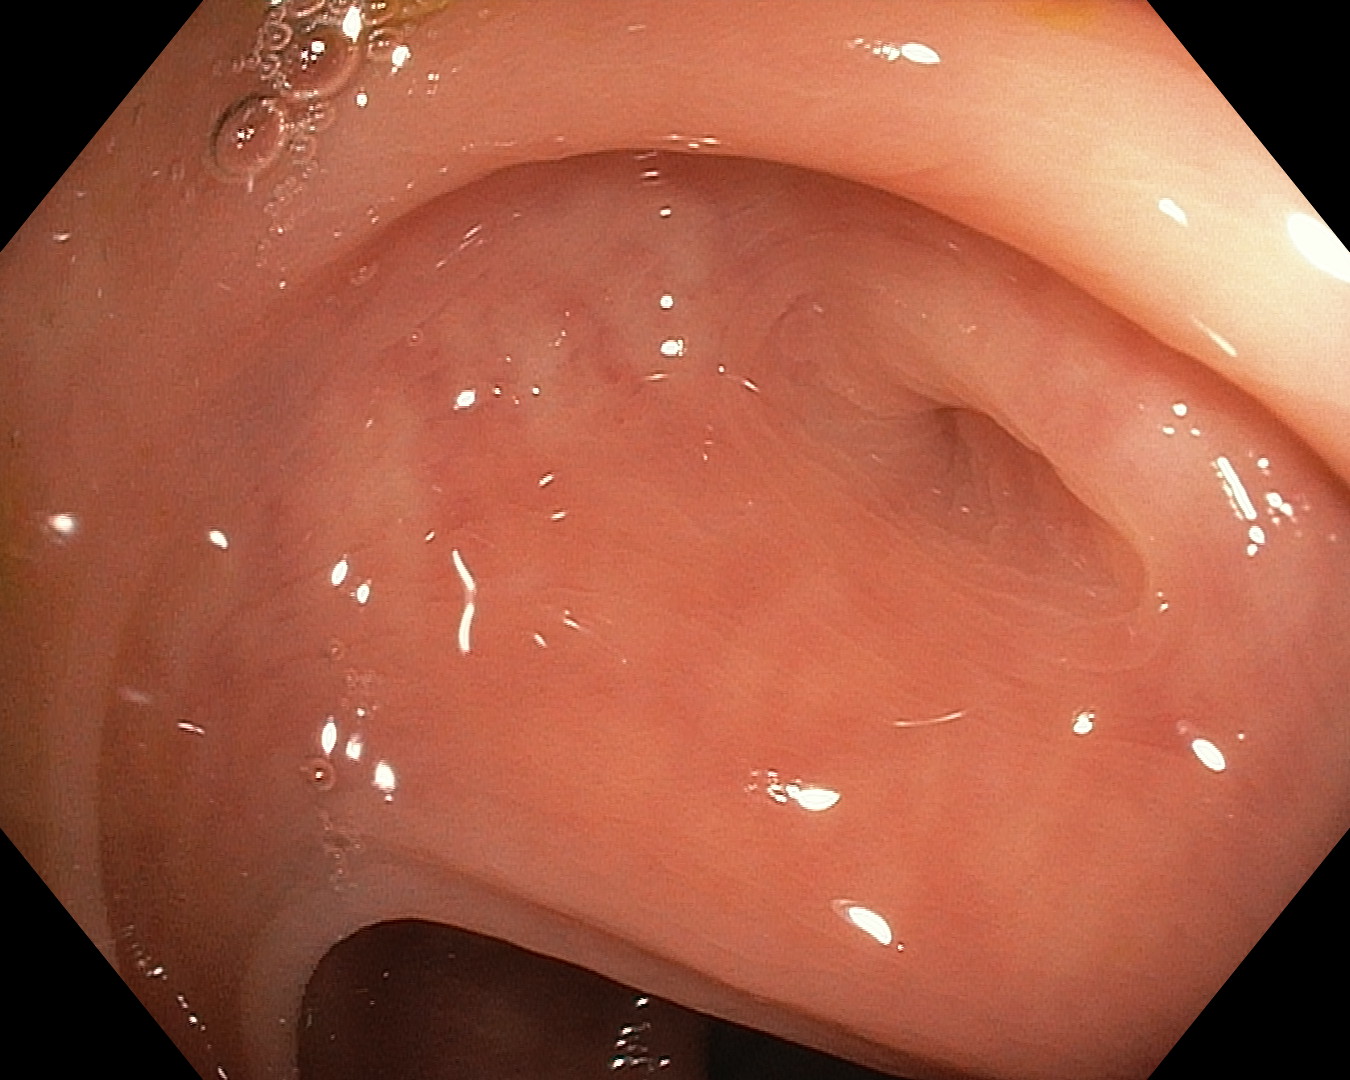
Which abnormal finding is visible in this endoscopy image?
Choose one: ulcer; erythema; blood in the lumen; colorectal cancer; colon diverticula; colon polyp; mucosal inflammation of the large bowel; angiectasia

colon diverticula